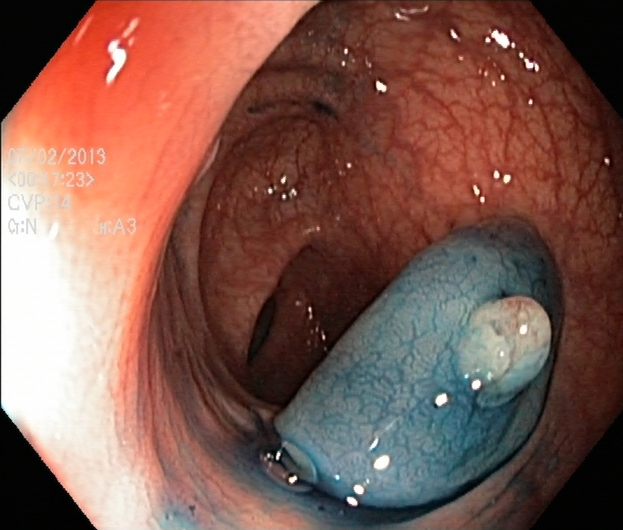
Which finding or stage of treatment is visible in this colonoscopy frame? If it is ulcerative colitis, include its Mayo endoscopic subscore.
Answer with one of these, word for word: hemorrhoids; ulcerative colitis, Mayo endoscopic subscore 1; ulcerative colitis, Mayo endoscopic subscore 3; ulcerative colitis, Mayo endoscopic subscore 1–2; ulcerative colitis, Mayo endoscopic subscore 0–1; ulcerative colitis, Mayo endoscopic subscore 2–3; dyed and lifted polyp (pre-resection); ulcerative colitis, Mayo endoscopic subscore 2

dyed and lifted polyp (pre-resection)